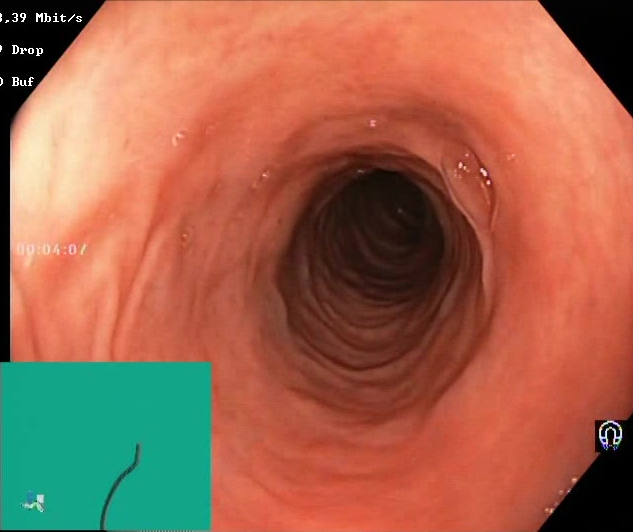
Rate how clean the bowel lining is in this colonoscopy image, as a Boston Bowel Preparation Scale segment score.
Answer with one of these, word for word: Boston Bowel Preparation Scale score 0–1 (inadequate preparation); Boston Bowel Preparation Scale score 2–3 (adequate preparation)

Boston Bowel Preparation Scale score 2–3 (adequate preparation)